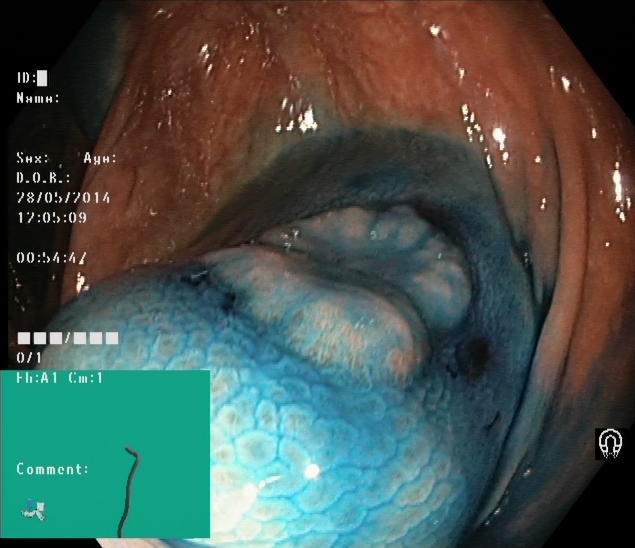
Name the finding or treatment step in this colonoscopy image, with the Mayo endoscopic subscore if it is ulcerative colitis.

dyed and lifted polyp (pre-resection)